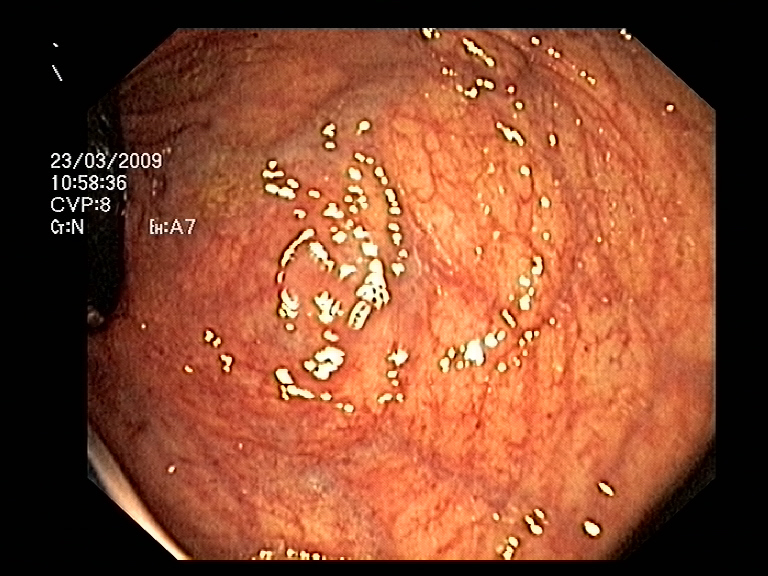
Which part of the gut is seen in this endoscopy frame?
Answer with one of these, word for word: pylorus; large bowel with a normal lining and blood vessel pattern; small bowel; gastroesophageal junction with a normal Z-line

large bowel with a normal lining and blood vessel pattern